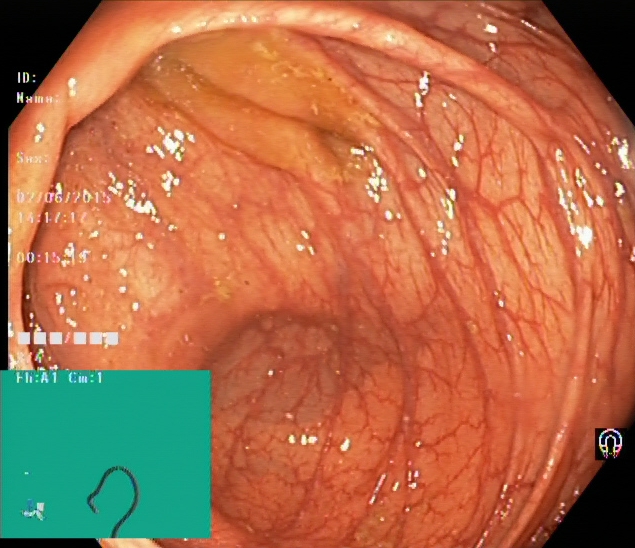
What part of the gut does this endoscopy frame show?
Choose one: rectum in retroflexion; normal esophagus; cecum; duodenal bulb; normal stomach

cecum